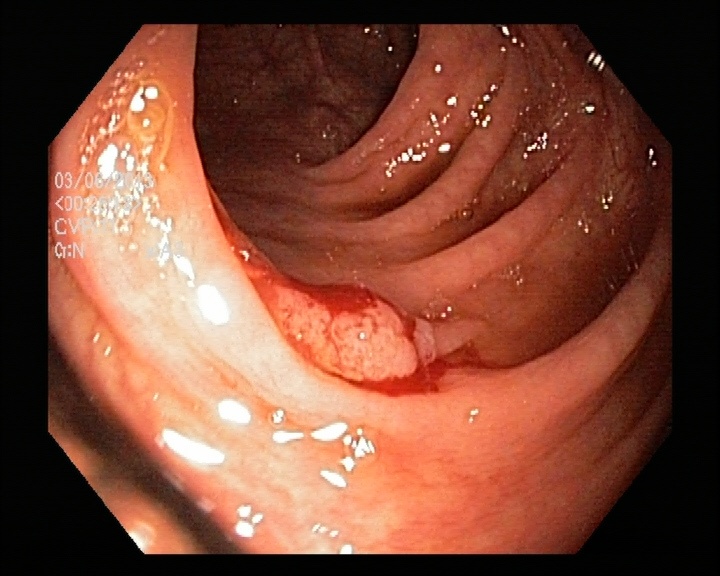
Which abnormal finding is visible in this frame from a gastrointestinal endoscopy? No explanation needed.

colon polyp